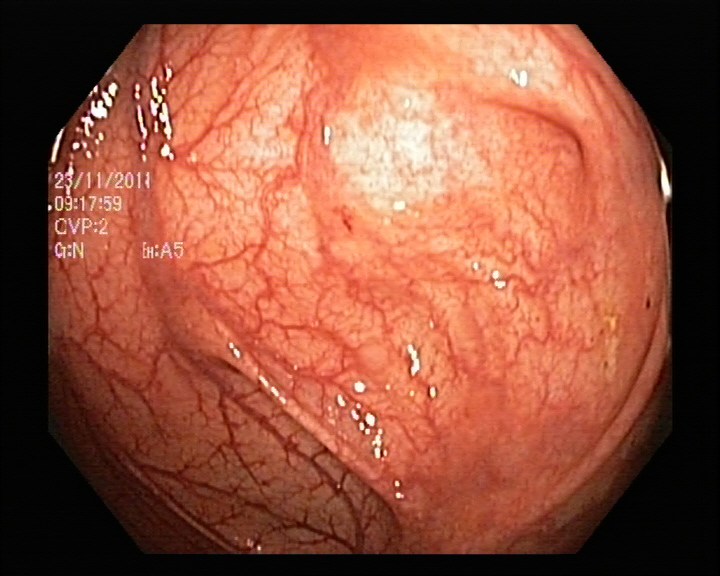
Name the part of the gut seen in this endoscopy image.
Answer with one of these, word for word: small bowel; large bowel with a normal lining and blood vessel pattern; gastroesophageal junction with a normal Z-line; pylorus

large bowel with a normal lining and blood vessel pattern